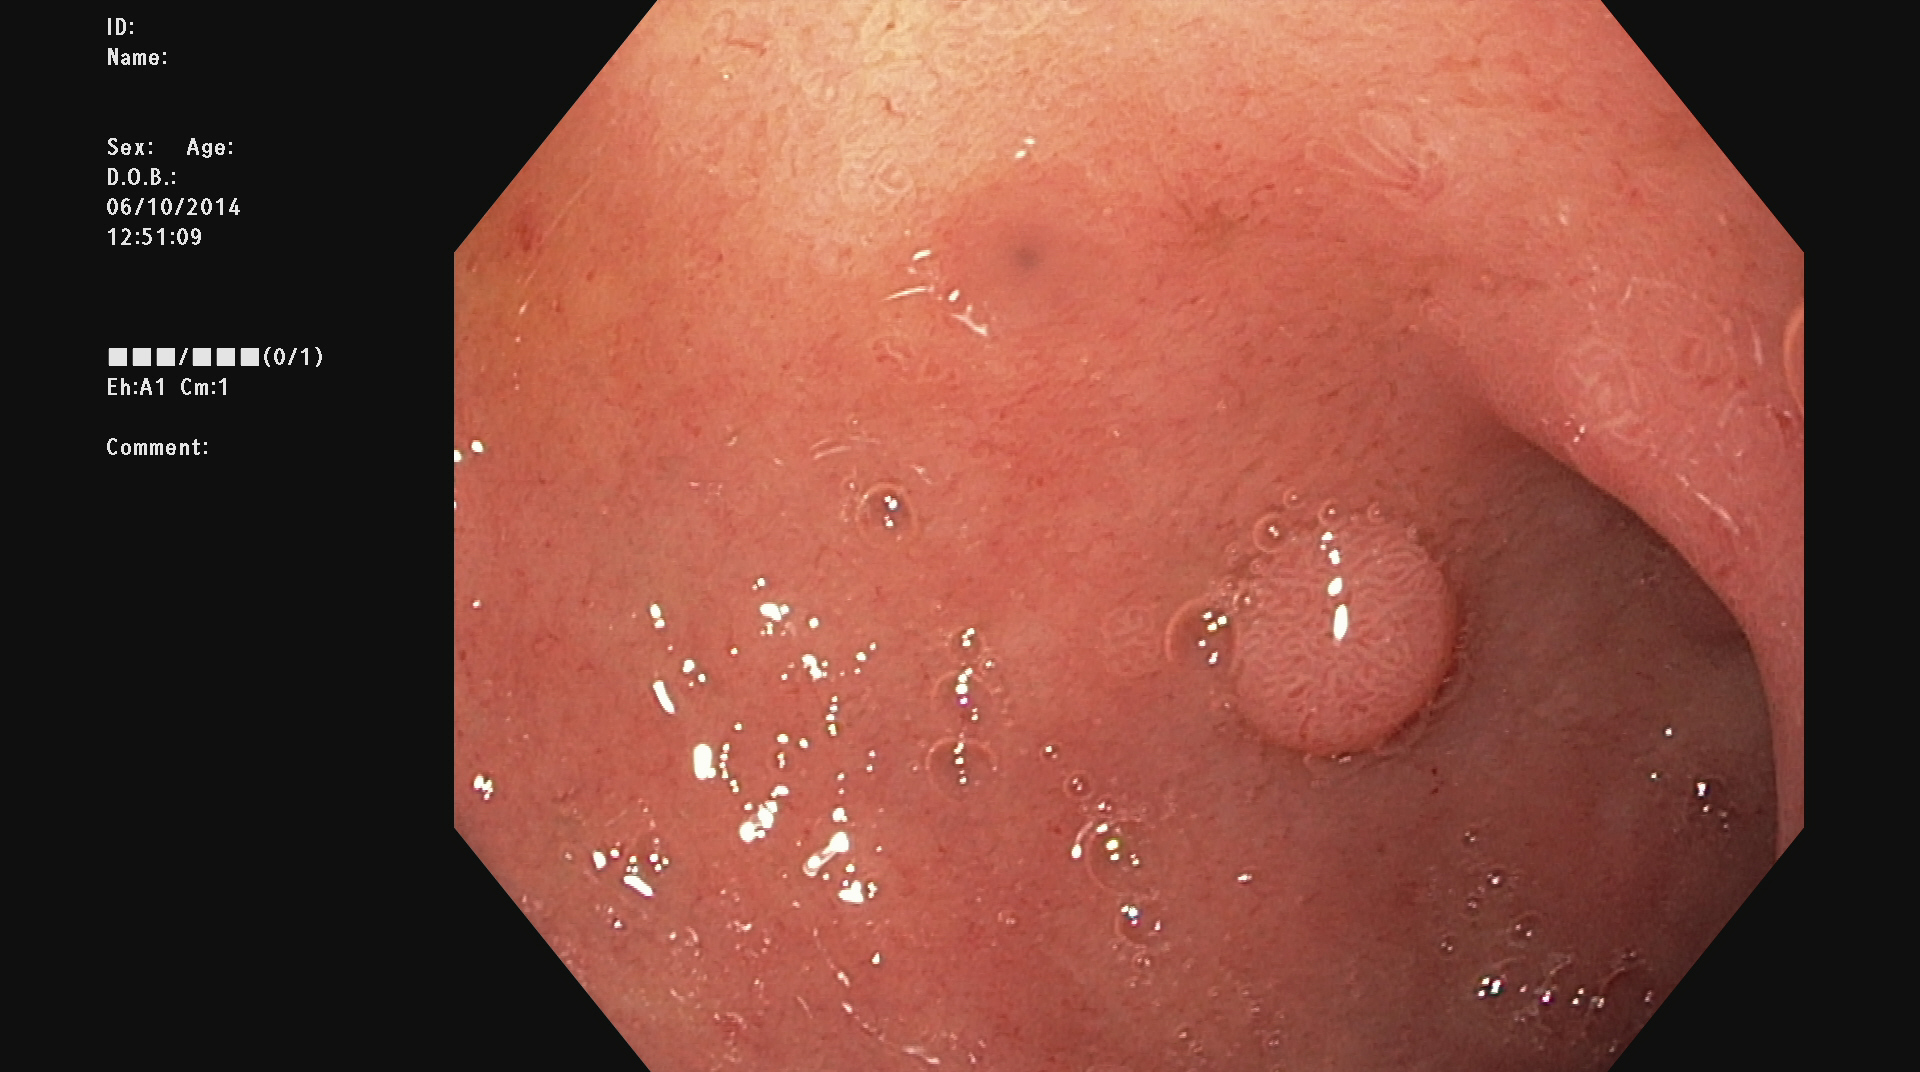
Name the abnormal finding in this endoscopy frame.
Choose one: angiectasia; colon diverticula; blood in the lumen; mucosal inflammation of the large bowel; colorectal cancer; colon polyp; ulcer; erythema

colon polyp